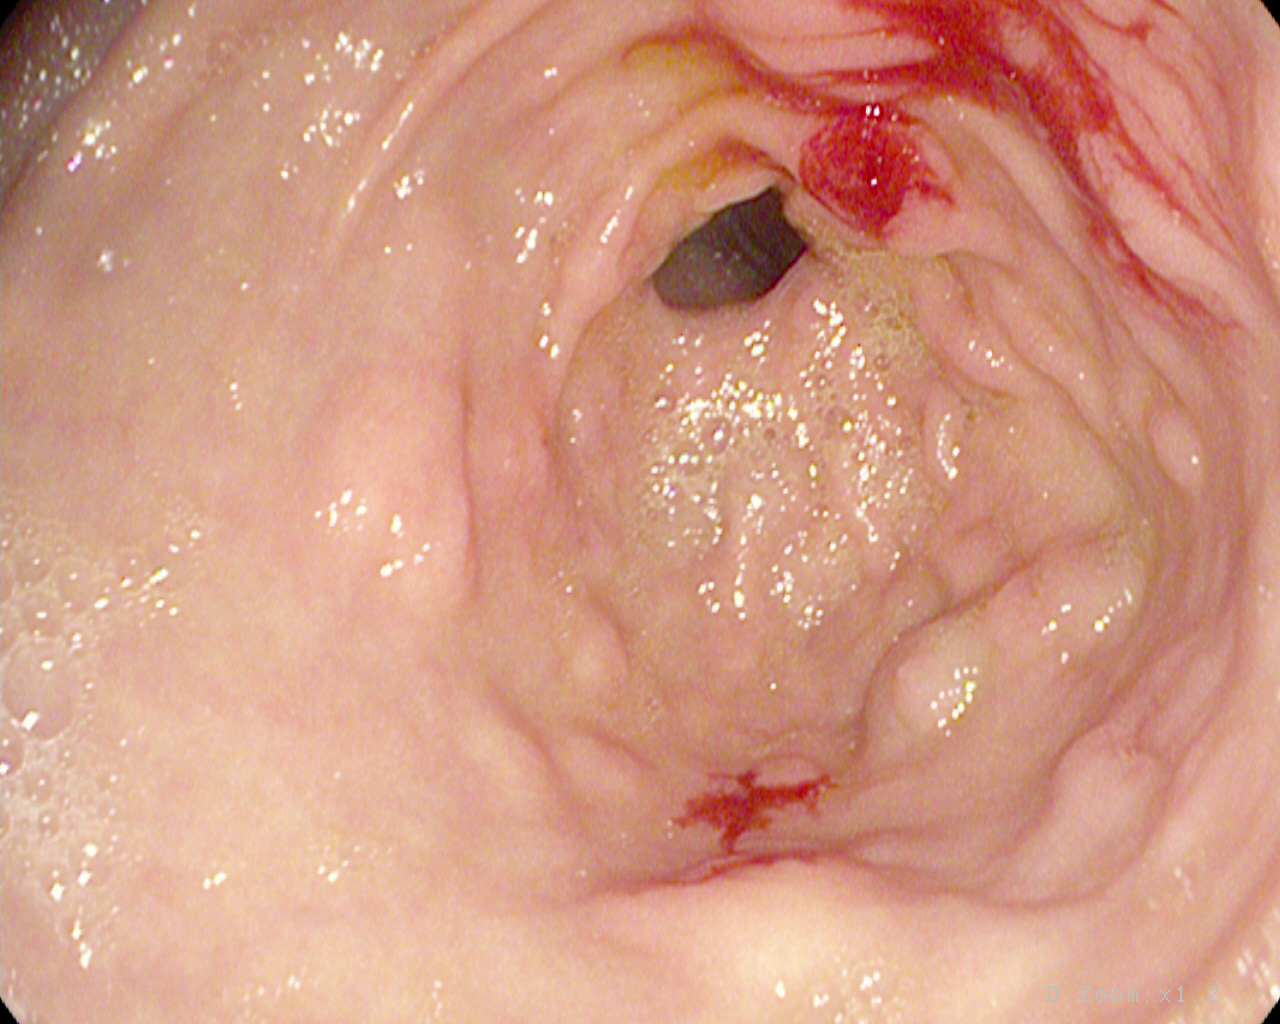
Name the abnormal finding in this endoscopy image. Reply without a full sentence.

blood in the lumen